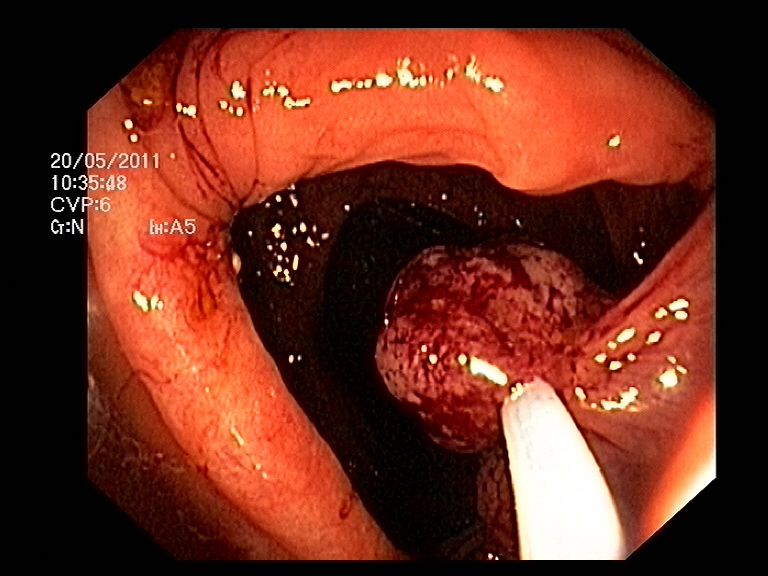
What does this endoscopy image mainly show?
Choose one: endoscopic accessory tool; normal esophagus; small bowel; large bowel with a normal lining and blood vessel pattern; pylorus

endoscopic accessory tool